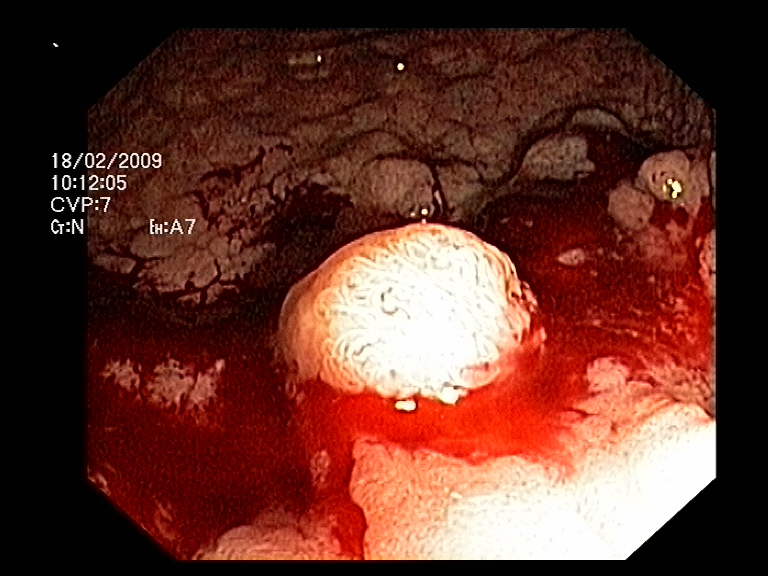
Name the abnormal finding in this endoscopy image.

colon polyp